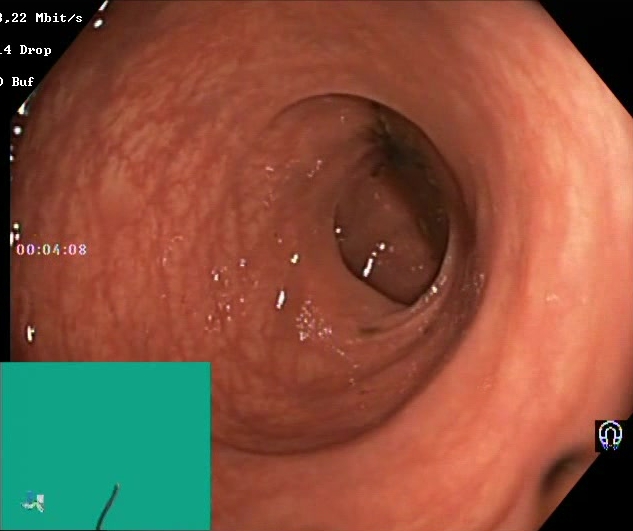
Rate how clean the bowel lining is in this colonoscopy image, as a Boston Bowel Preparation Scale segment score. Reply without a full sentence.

Boston Bowel Preparation Scale score 0–1 (inadequate preparation)